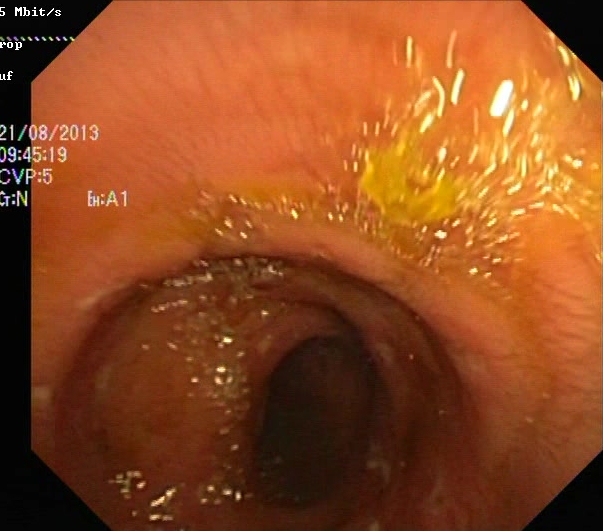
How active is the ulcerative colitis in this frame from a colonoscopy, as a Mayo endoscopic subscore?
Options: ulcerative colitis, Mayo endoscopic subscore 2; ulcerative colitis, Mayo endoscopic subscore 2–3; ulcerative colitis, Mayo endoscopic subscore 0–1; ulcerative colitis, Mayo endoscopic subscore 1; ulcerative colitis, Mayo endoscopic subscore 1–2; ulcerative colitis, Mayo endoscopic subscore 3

ulcerative colitis, Mayo endoscopic subscore 2